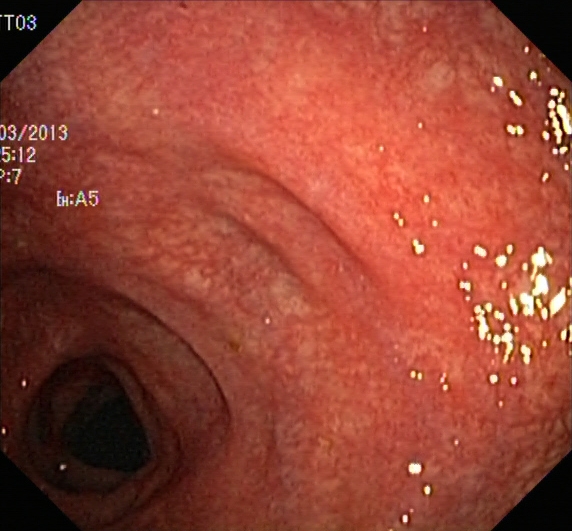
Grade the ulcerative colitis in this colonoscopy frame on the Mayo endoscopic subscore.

ulcerative colitis, Mayo endoscopic subscore 1